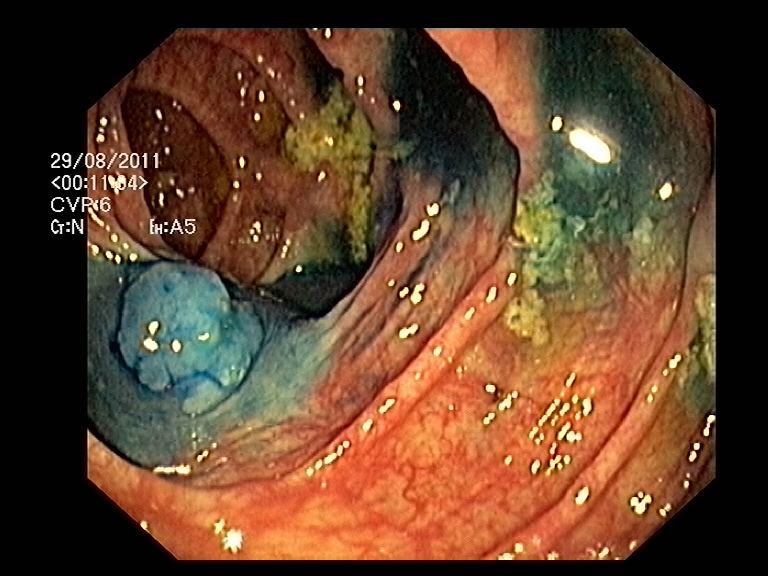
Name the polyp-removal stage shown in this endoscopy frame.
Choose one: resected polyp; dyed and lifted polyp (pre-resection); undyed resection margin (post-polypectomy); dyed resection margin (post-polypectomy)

dyed and lifted polyp (pre-resection)